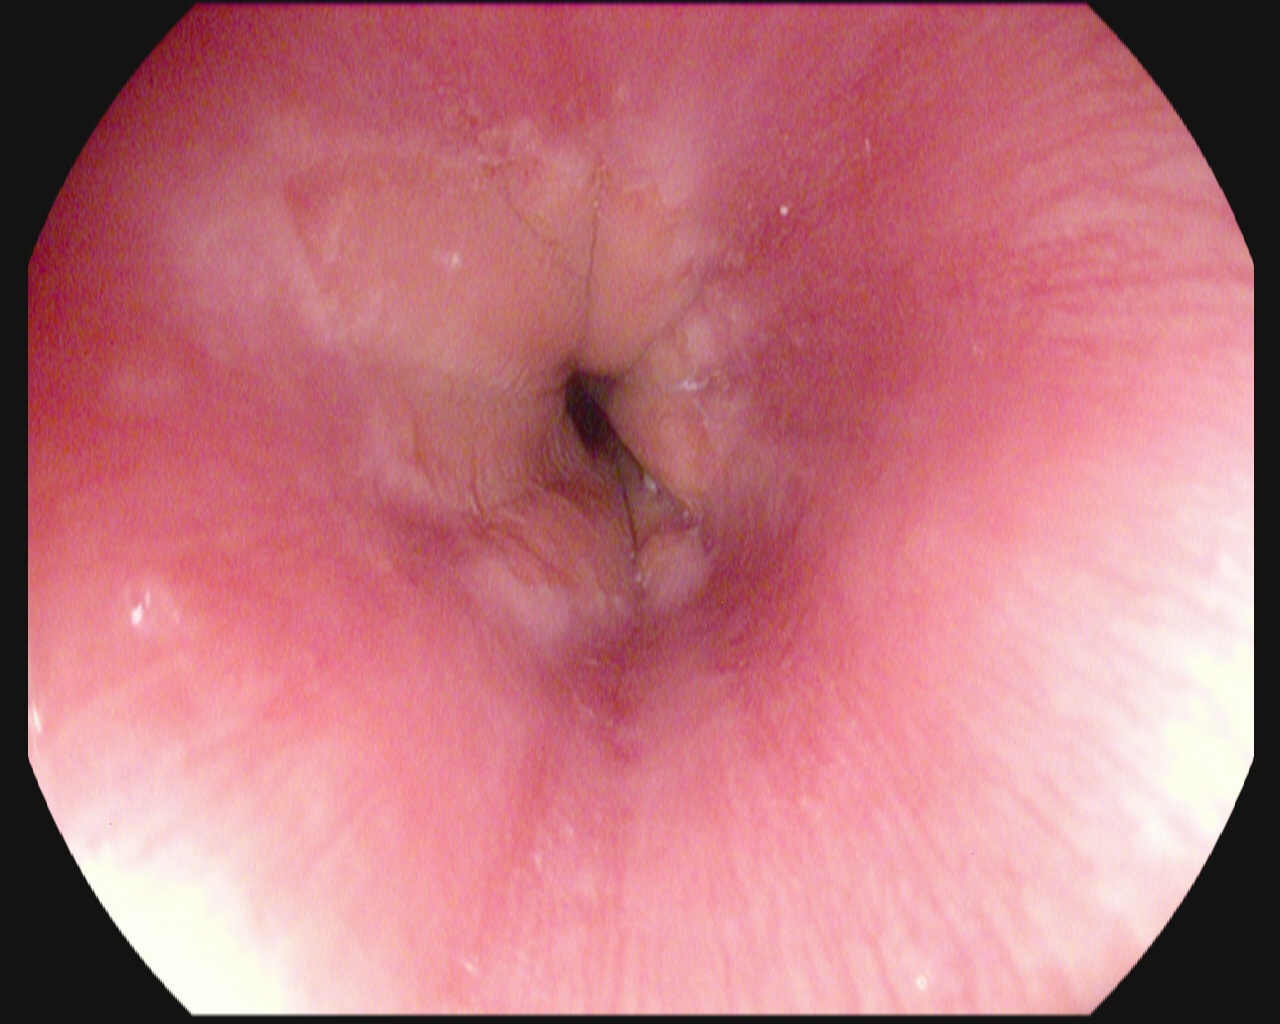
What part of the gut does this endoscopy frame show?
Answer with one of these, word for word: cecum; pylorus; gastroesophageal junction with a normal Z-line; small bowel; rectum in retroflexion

gastroesophageal junction with a normal Z-line